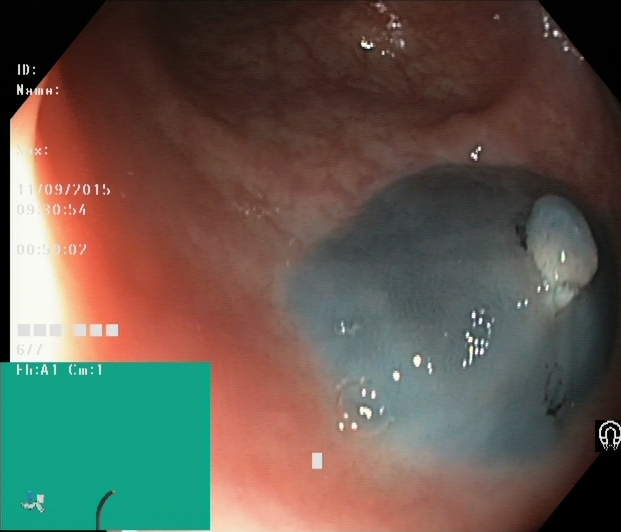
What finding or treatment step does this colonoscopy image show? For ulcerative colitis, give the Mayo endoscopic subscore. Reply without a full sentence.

dyed and lifted polyp (pre-resection)